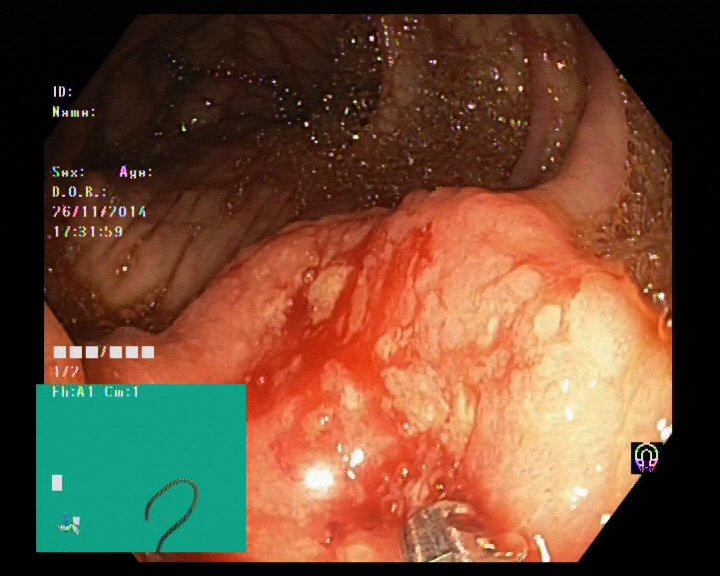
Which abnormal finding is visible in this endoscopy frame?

colorectal cancer